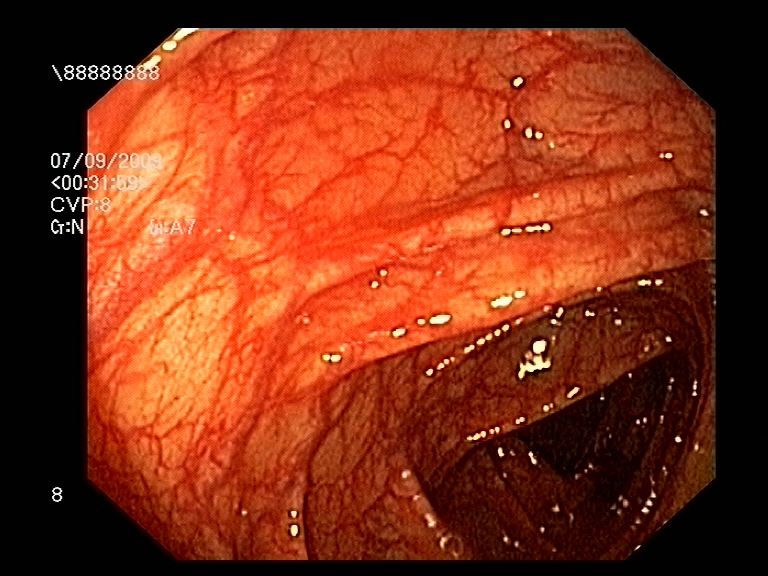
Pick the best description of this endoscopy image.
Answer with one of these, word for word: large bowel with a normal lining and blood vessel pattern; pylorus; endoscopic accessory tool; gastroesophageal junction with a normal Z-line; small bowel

large bowel with a normal lining and blood vessel pattern